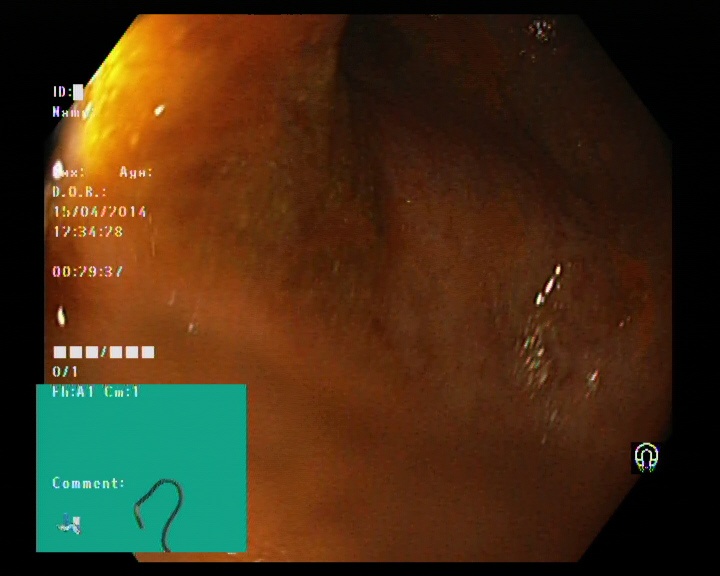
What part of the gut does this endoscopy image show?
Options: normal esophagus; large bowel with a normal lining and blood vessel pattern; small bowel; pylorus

large bowel with a normal lining and blood vessel pattern